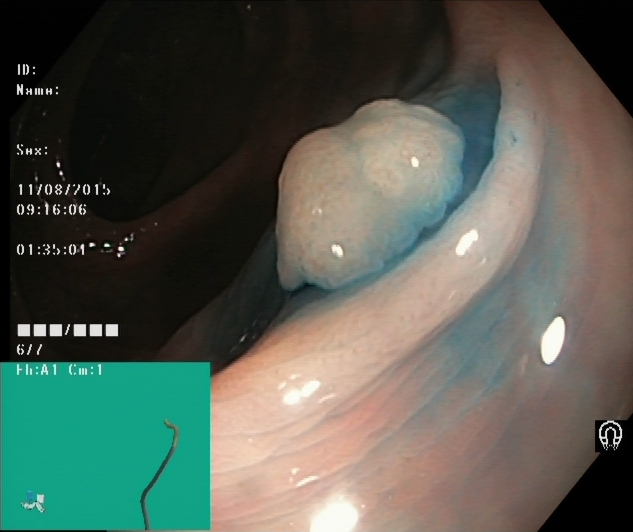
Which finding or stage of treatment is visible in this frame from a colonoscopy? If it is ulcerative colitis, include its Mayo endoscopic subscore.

dyed and lifted polyp (pre-resection)